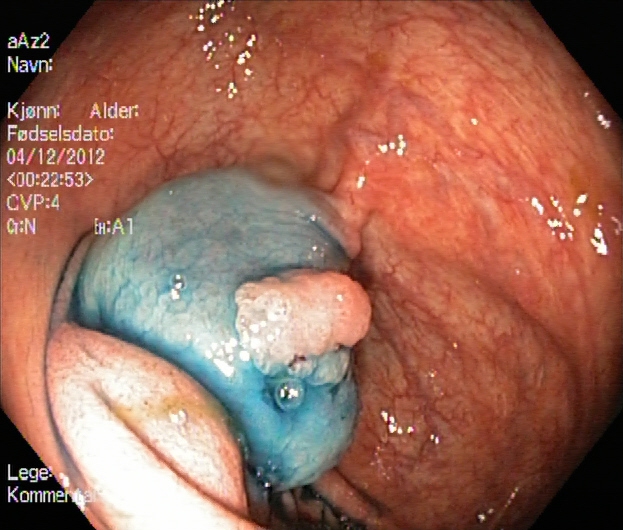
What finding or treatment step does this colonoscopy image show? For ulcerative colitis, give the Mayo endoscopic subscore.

dyed and lifted polyp (pre-resection)